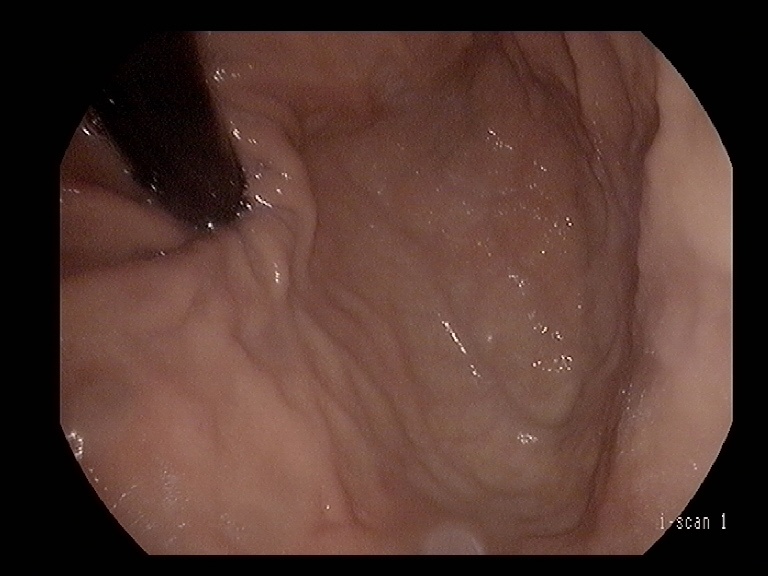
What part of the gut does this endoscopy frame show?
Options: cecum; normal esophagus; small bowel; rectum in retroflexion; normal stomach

normal stomach